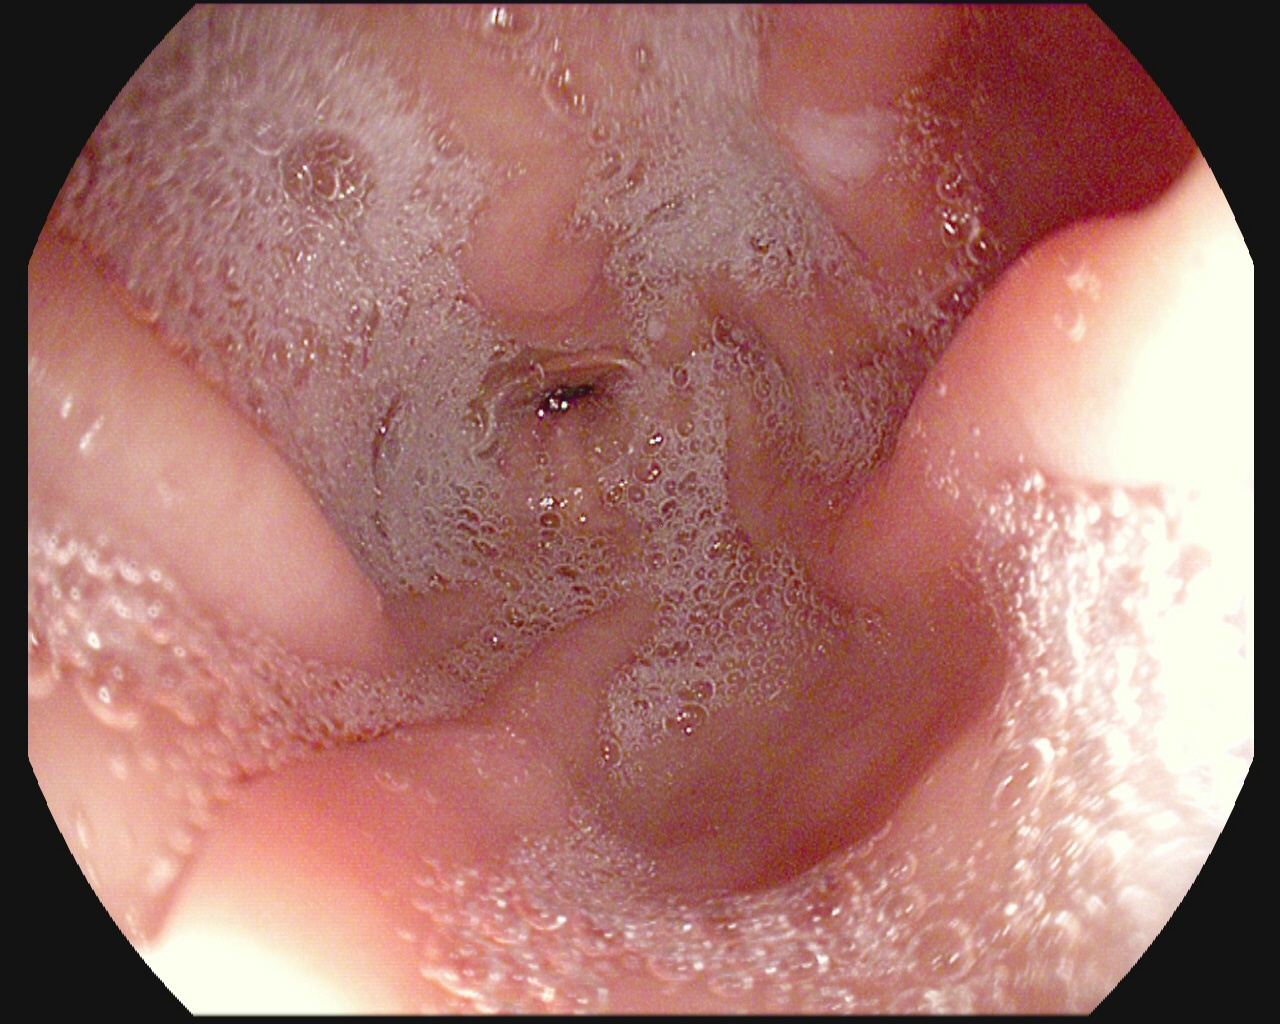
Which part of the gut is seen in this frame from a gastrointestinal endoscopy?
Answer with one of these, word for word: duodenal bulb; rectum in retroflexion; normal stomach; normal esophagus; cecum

normal stomach